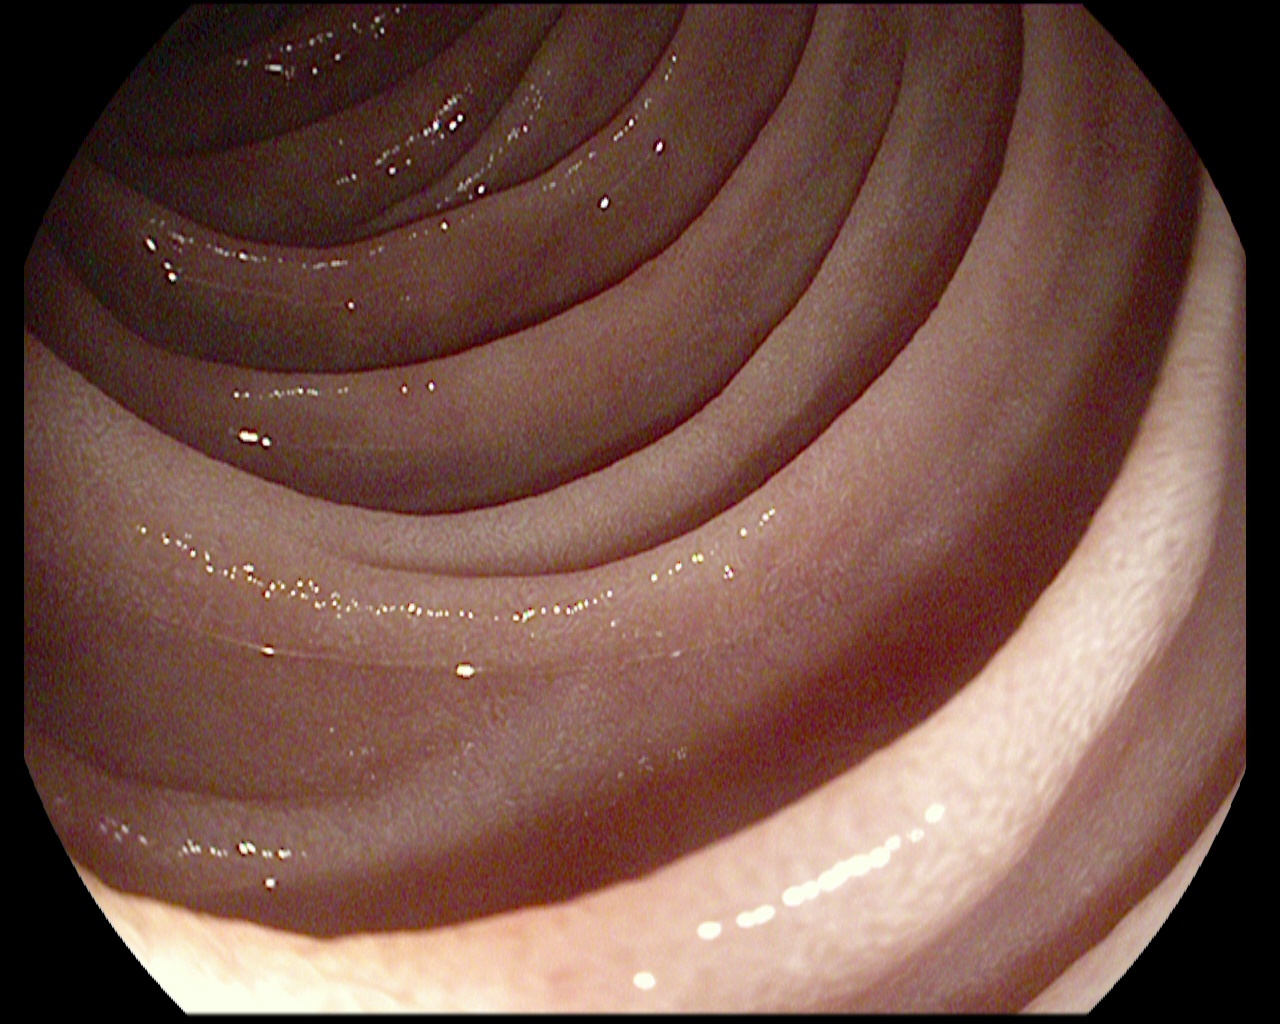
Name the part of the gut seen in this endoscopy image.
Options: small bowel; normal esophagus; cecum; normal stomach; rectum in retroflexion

small bowel